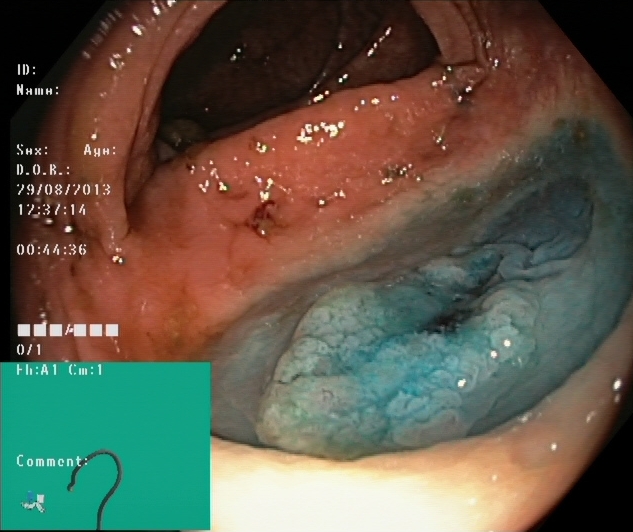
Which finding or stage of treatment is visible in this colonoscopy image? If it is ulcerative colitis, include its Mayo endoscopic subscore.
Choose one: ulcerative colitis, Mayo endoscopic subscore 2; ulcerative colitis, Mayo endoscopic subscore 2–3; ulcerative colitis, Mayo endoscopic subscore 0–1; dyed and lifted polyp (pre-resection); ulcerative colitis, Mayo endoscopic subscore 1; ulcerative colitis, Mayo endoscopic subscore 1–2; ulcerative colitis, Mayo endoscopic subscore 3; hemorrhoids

dyed and lifted polyp (pre-resection)